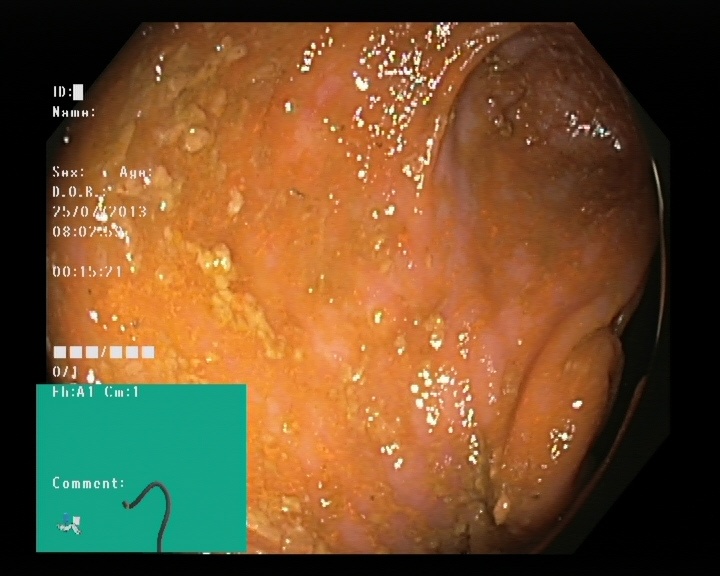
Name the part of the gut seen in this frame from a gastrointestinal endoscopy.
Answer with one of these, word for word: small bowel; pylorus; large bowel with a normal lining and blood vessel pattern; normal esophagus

large bowel with a normal lining and blood vessel pattern